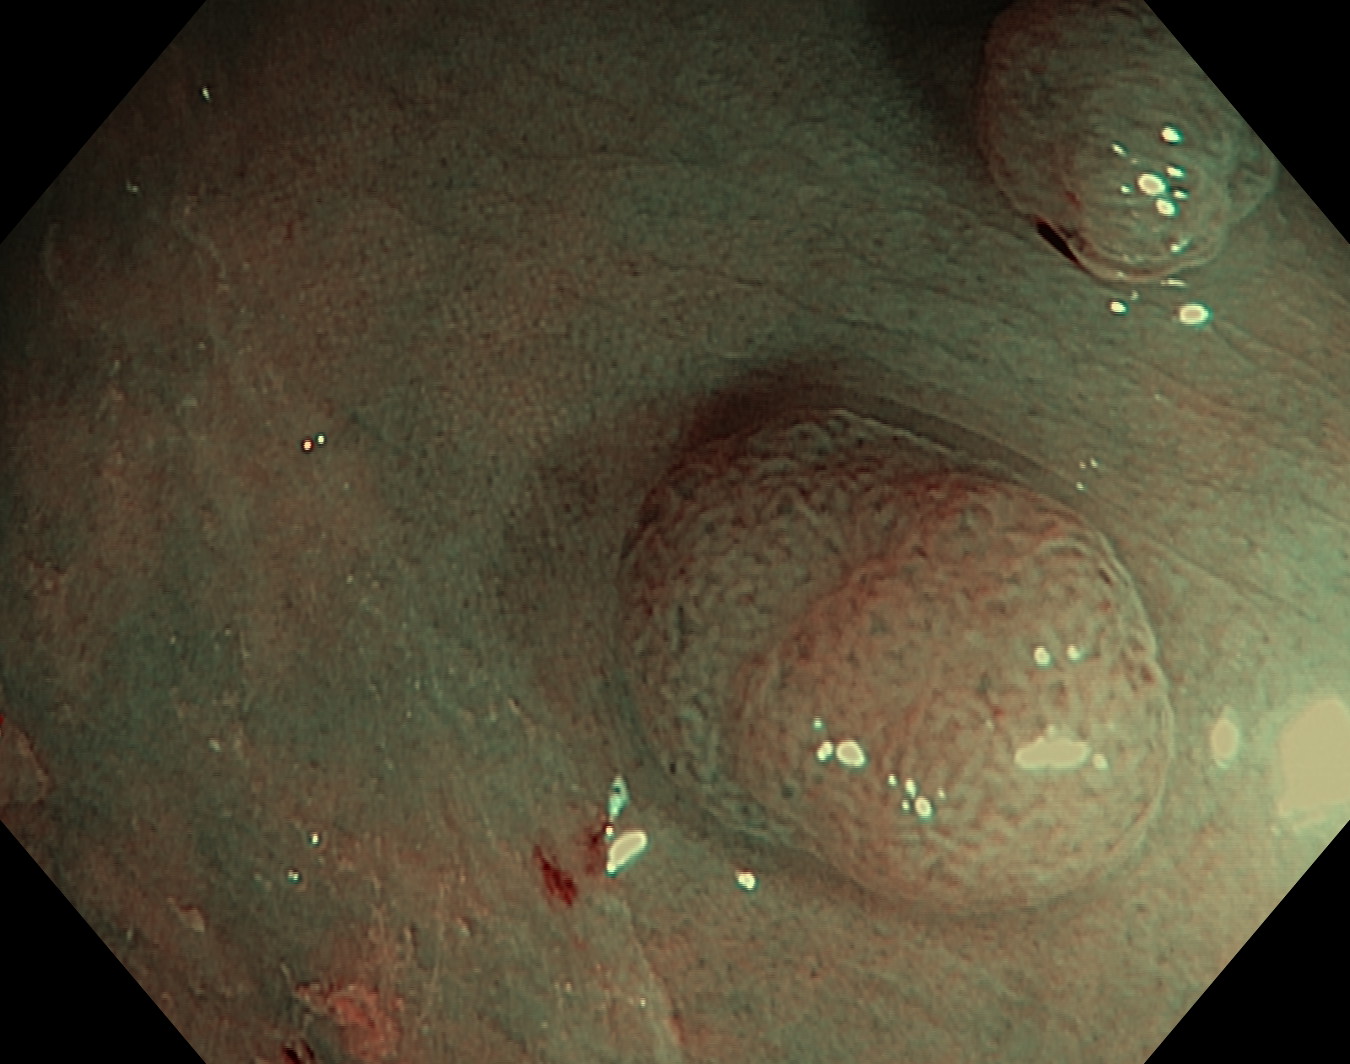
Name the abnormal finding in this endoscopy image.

colon polyp